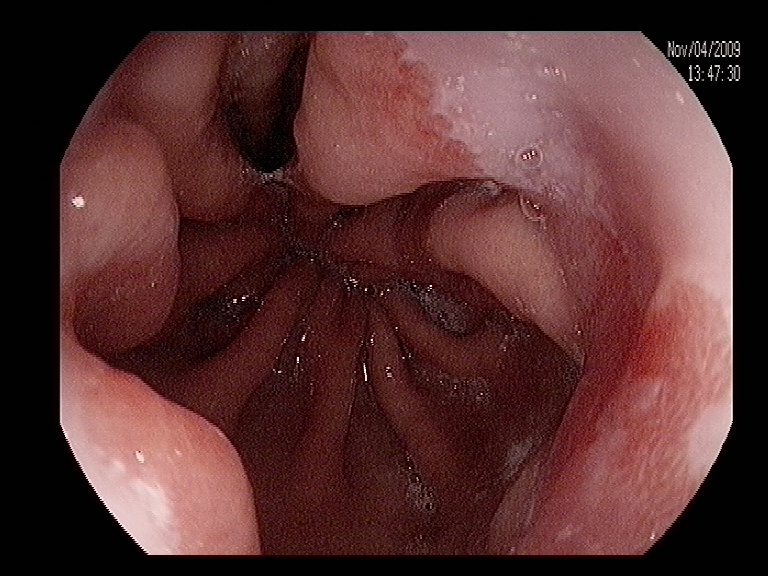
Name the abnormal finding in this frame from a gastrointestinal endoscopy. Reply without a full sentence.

Barrett's esophagus